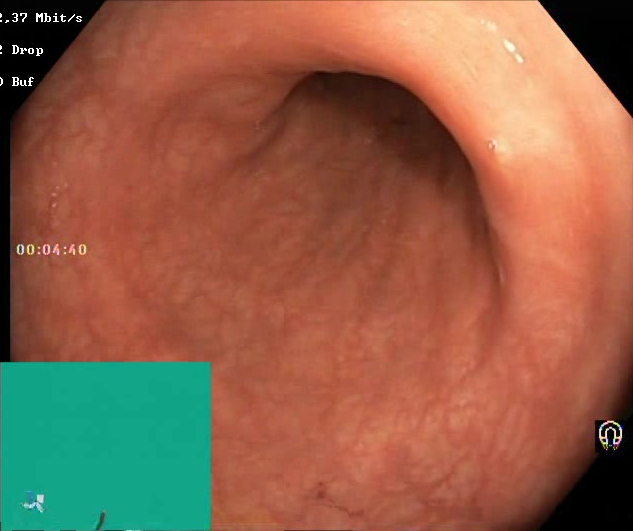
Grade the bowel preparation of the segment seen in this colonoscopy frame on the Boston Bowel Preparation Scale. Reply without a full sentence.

Boston Bowel Preparation Scale score 2–3 (adequate preparation)